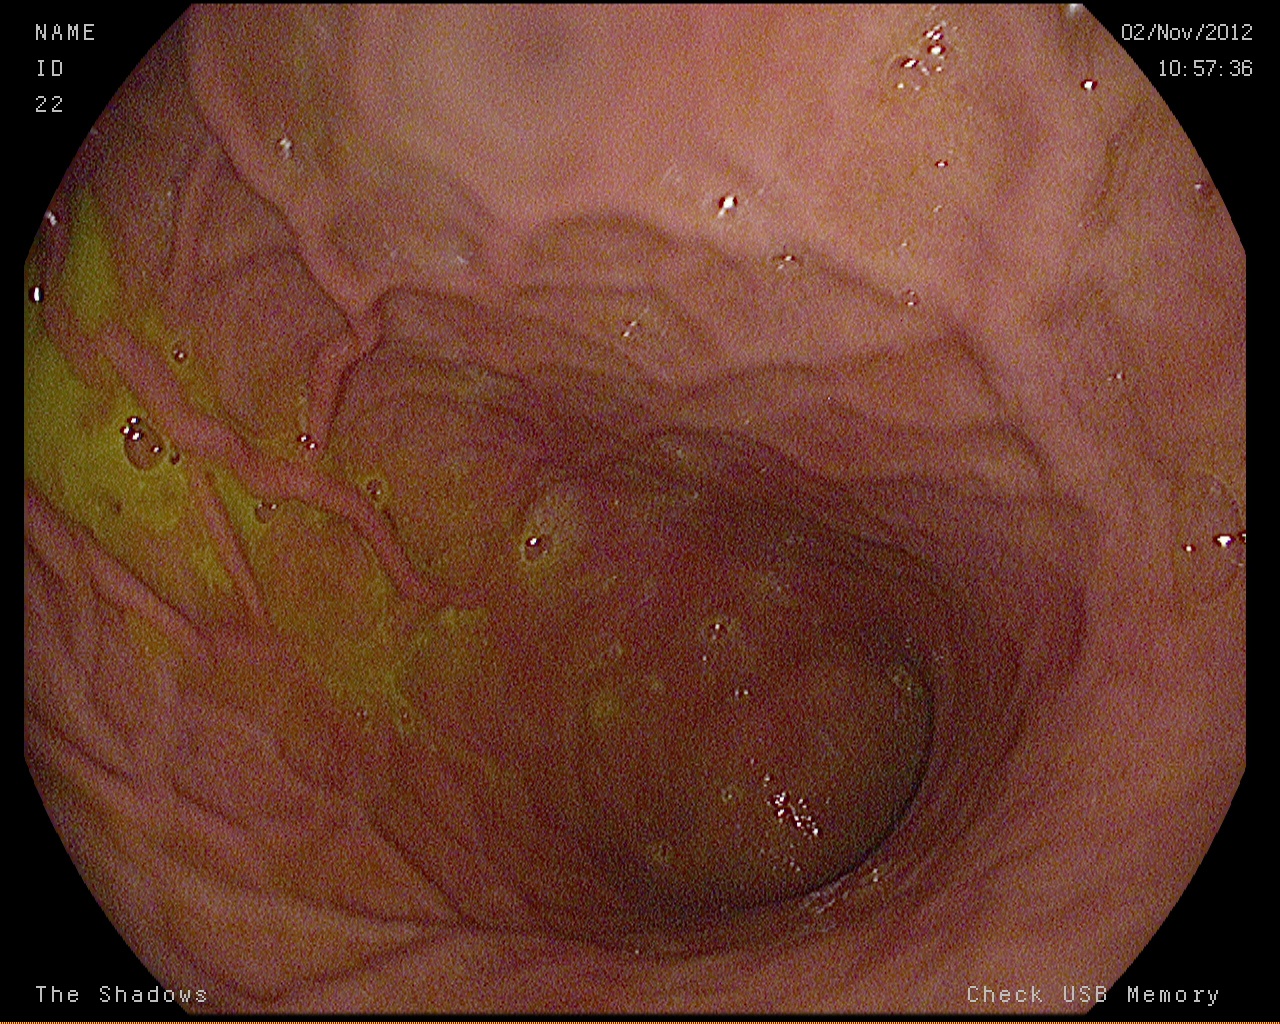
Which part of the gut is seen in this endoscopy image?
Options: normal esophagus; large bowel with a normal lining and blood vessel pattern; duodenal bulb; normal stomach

normal stomach